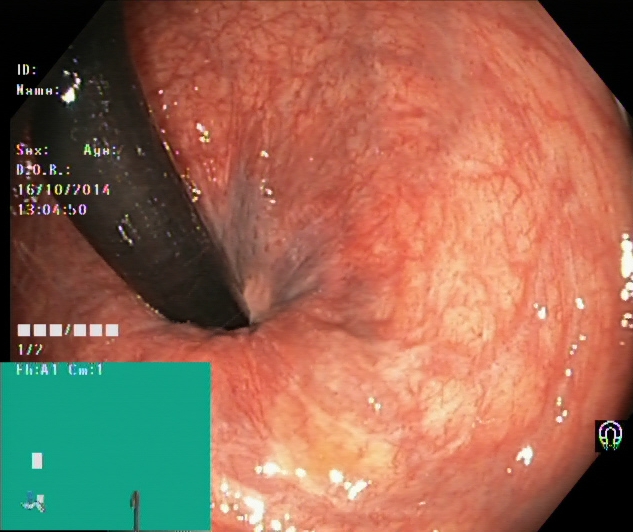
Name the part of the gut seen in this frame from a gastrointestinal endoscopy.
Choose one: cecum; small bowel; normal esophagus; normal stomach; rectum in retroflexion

rectum in retroflexion